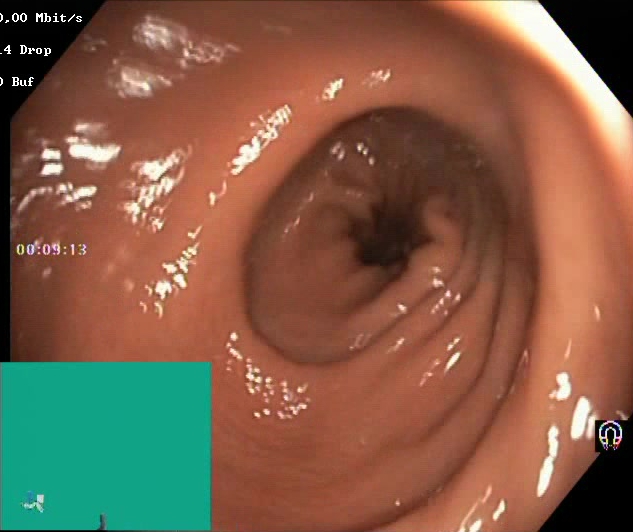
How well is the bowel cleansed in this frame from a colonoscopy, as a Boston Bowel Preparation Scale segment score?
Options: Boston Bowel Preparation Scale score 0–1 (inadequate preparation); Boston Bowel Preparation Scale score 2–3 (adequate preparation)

Boston Bowel Preparation Scale score 2–3 (adequate preparation)